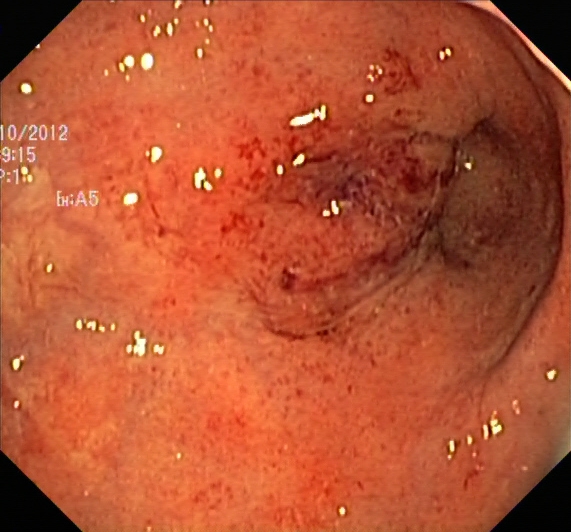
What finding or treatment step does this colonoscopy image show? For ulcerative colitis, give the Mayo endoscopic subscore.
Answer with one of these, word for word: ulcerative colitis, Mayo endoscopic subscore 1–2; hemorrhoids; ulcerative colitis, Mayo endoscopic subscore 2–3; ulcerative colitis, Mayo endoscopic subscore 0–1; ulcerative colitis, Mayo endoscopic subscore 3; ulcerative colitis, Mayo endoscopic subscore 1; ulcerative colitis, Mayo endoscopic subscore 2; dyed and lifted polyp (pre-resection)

ulcerative colitis, Mayo endoscopic subscore 2